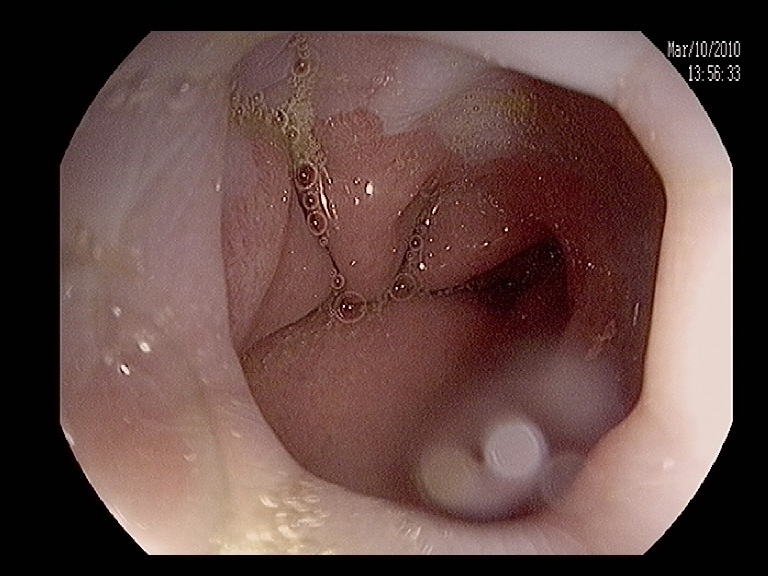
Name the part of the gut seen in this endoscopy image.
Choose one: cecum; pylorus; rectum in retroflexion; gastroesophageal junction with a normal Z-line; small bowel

gastroesophageal junction with a normal Z-line